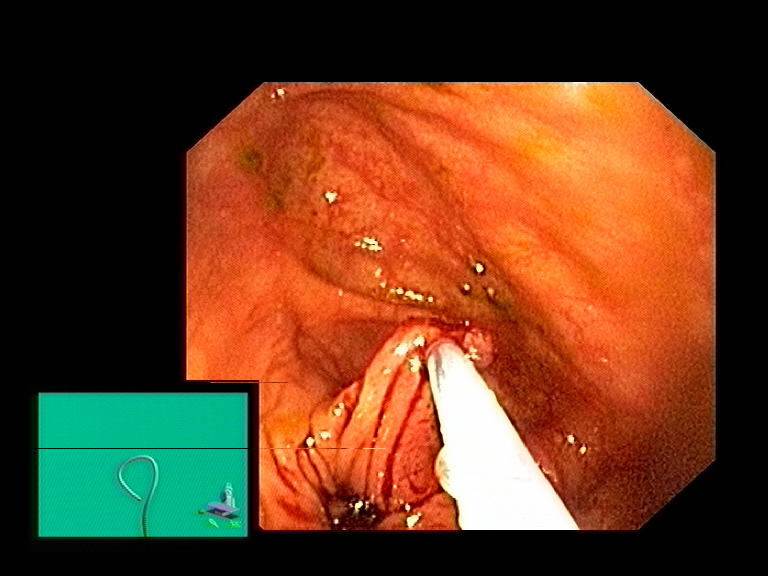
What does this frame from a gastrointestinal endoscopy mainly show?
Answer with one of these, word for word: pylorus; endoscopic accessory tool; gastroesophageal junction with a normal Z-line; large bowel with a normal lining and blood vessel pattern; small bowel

endoscopic accessory tool